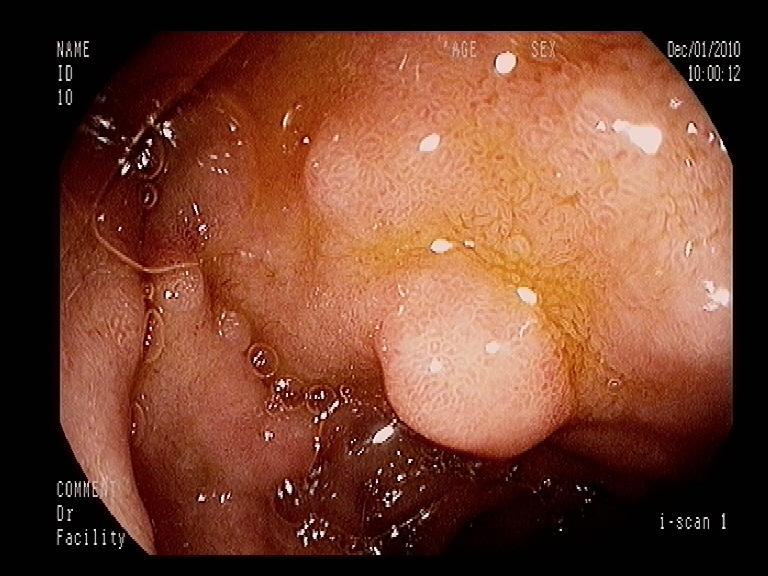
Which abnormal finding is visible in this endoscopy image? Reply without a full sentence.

colon polyp